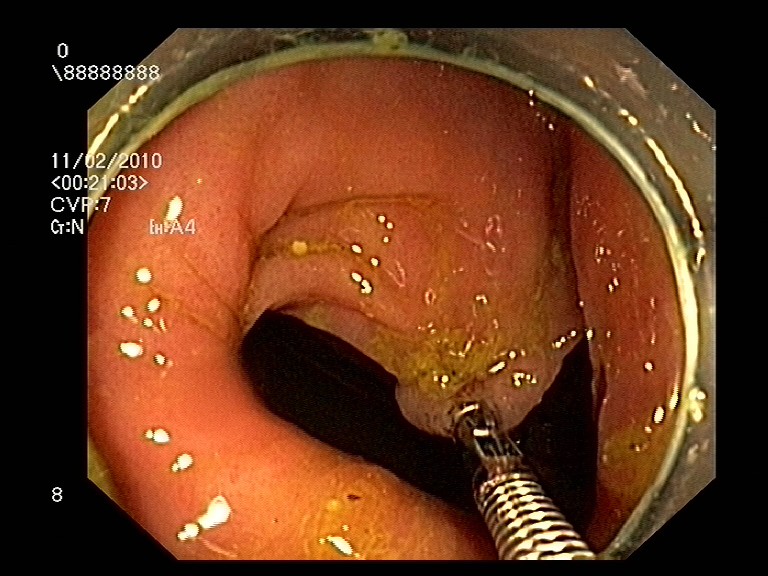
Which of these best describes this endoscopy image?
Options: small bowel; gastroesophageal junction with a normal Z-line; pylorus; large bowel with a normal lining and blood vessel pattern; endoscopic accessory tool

endoscopic accessory tool